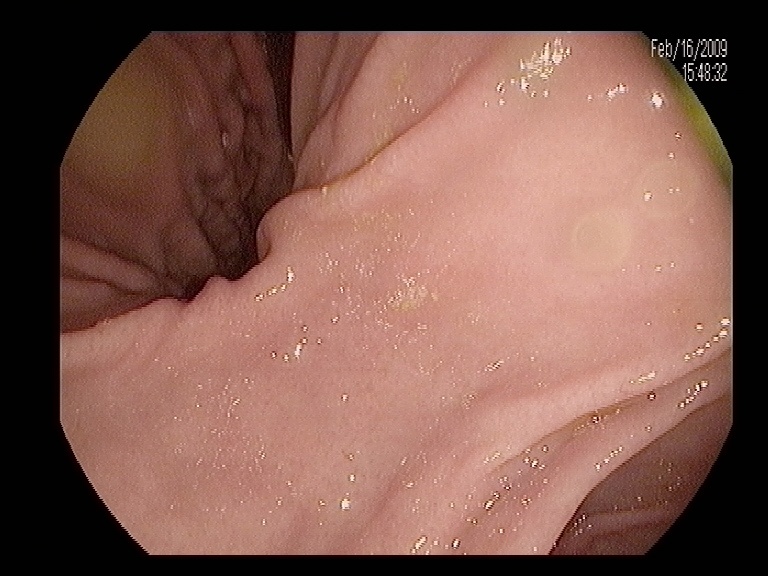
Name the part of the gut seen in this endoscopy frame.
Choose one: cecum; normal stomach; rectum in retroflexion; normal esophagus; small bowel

normal stomach